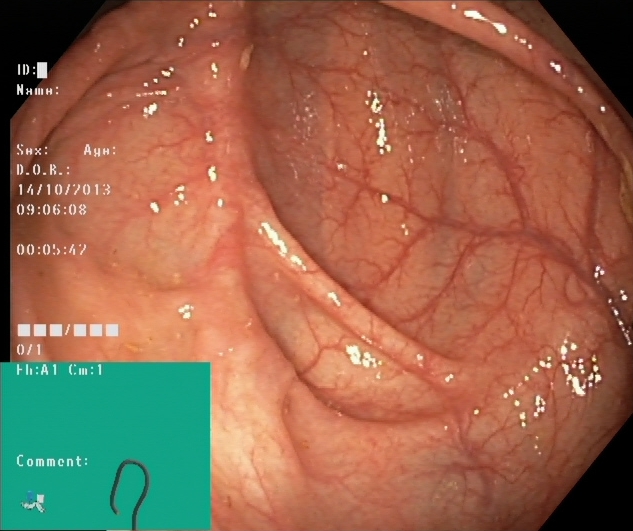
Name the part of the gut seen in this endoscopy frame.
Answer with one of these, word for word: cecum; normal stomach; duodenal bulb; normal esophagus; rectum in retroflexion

cecum